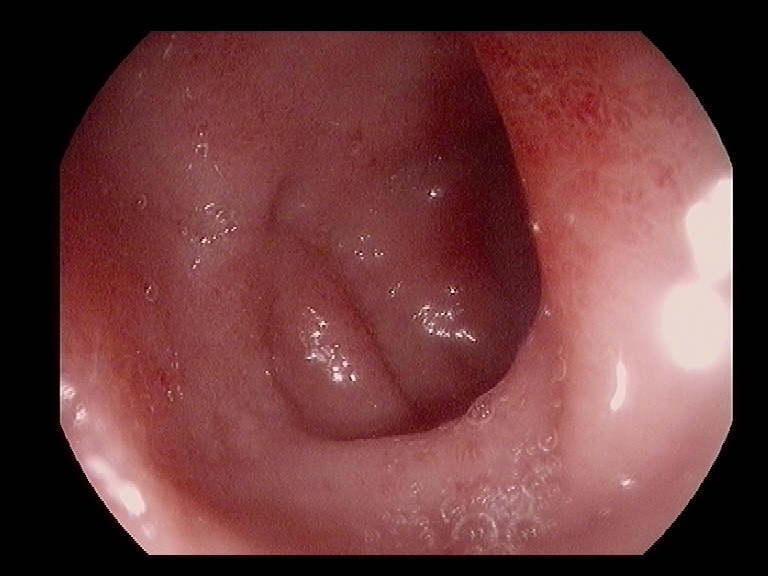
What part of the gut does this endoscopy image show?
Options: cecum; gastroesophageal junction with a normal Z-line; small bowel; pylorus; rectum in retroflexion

small bowel